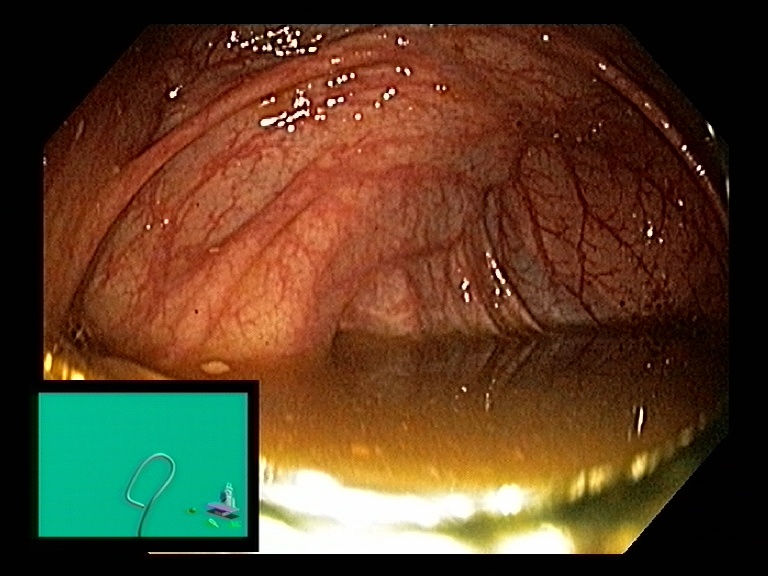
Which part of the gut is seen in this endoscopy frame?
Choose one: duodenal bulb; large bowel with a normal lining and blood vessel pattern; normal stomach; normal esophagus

large bowel with a normal lining and blood vessel pattern